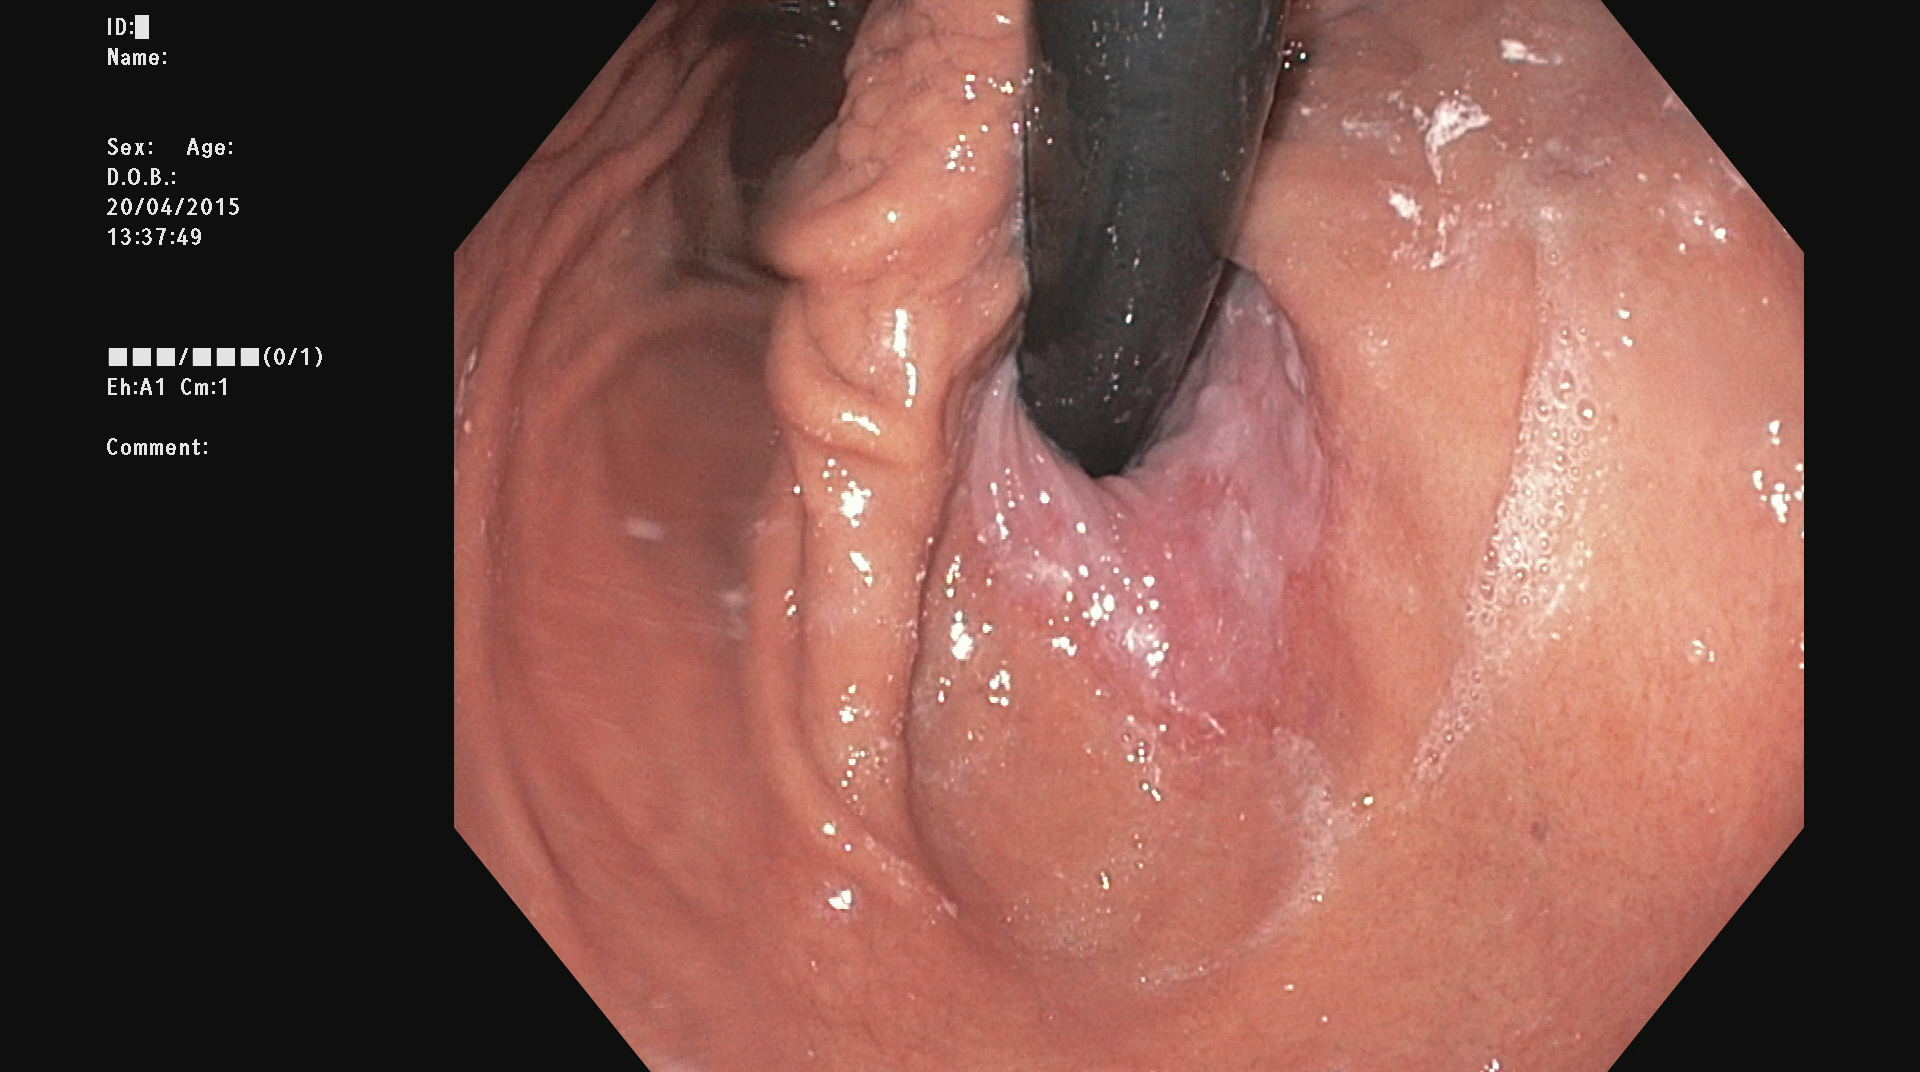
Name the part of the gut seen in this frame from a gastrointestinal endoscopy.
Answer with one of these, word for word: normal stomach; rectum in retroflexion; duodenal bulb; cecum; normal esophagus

normal stomach